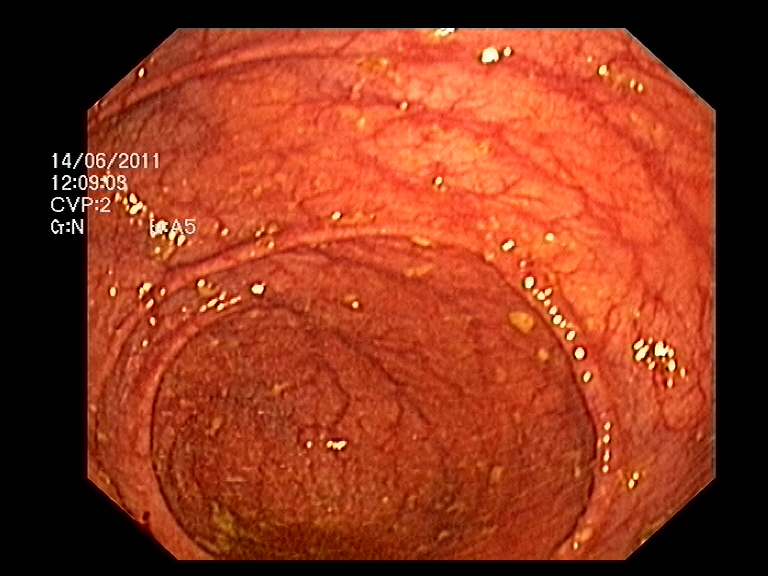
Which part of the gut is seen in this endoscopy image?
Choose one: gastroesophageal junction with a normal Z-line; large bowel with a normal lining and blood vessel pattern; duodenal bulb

large bowel with a normal lining and blood vessel pattern